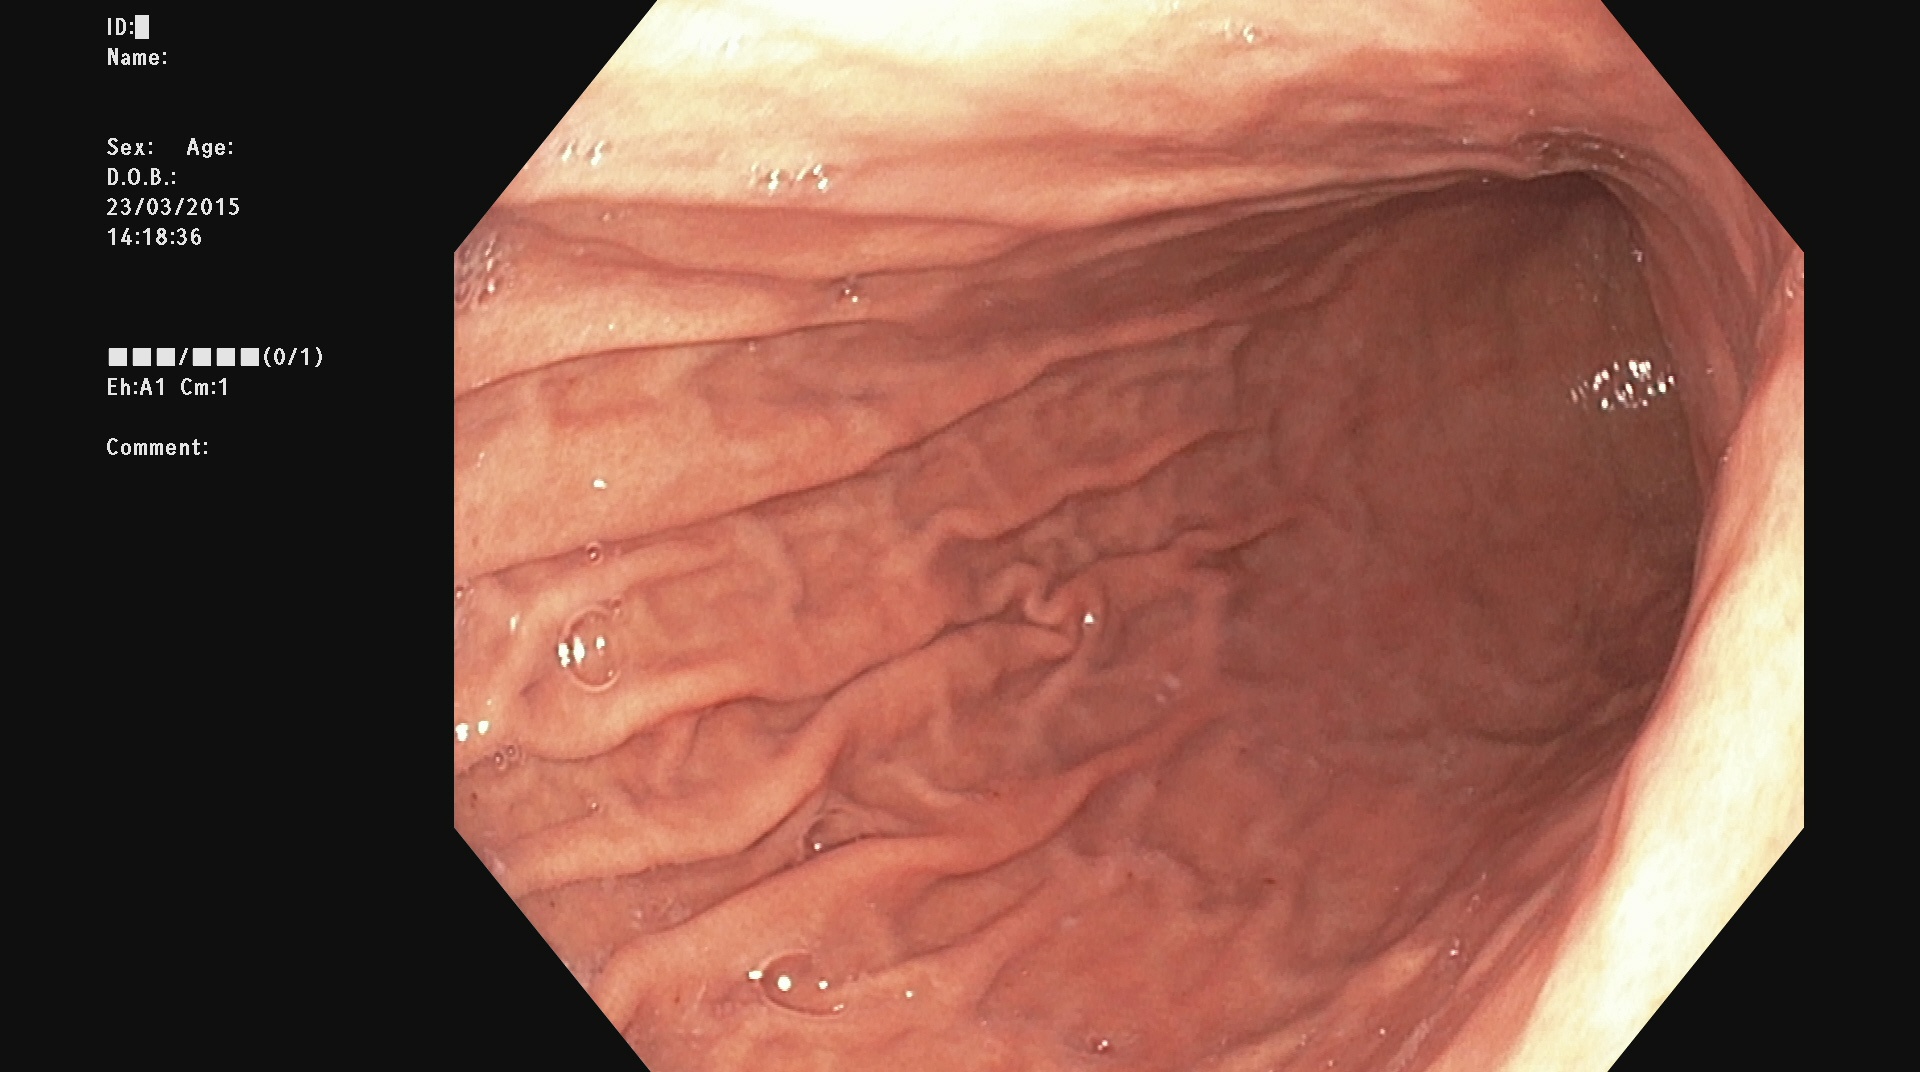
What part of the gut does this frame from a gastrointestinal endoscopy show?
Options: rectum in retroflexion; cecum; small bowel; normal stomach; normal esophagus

normal stomach